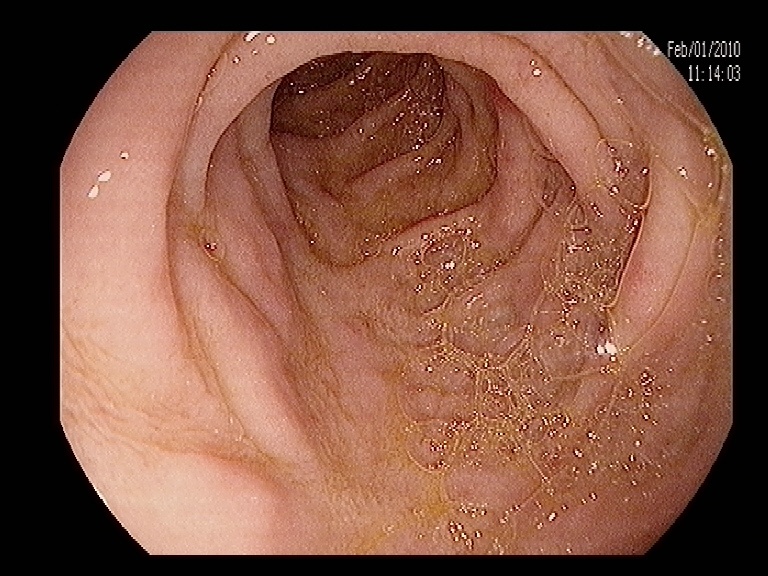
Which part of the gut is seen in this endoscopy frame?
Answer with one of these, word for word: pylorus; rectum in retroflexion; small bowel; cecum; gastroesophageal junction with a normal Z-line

small bowel